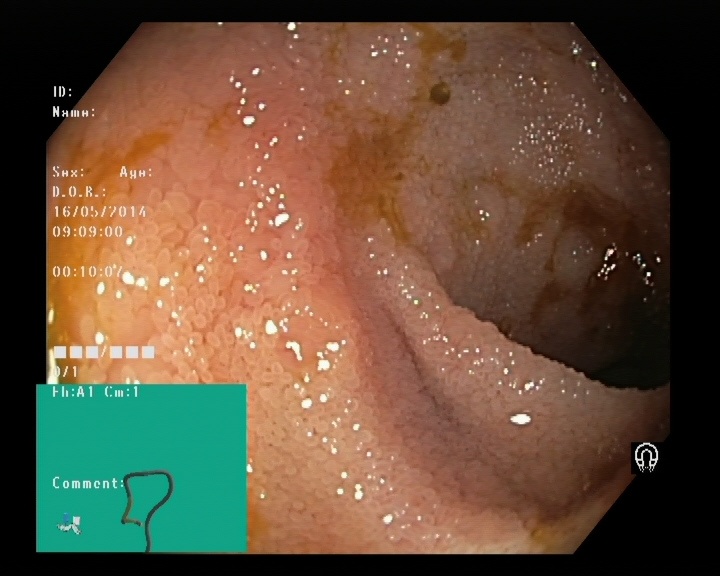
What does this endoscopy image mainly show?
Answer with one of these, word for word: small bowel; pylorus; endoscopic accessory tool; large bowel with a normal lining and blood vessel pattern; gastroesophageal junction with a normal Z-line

small bowel